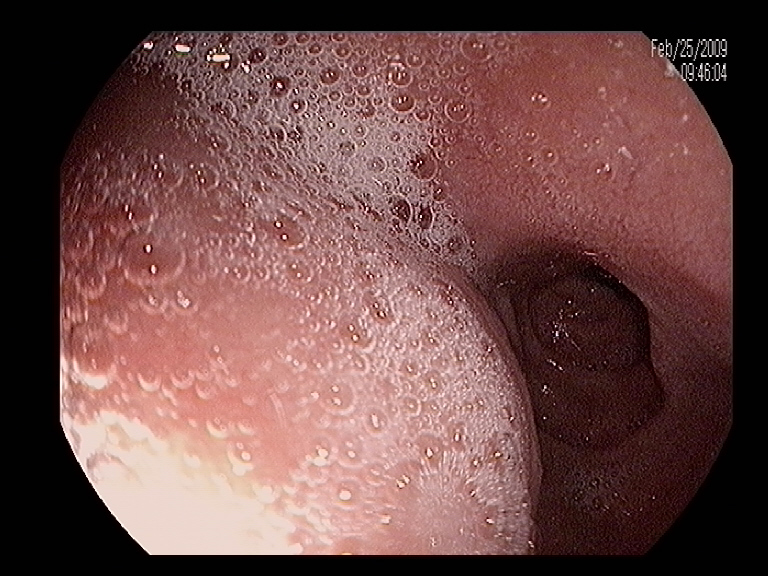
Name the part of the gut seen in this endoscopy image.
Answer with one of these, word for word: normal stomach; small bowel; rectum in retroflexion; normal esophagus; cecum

small bowel